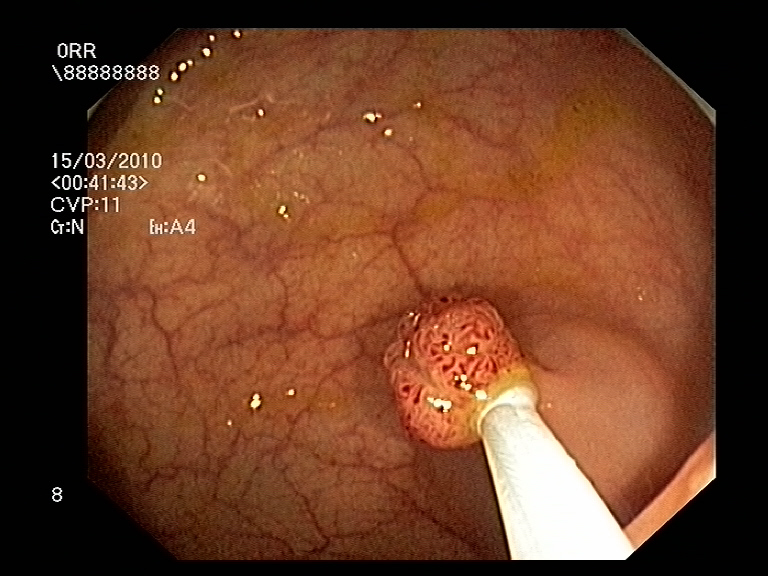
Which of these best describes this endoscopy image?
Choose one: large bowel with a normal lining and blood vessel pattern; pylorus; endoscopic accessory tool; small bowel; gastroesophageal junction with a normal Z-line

endoscopic accessory tool